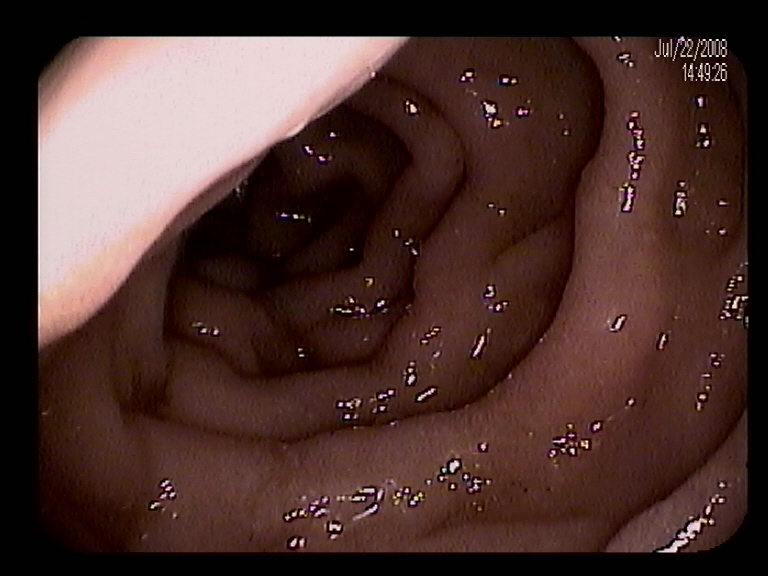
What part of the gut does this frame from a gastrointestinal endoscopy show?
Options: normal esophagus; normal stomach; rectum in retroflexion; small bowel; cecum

small bowel